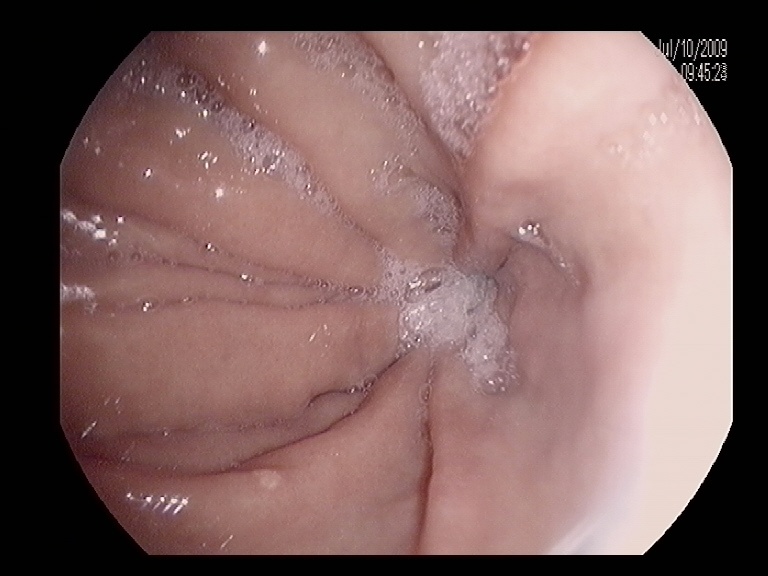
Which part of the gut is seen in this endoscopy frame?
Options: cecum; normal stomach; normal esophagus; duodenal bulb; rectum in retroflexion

normal stomach